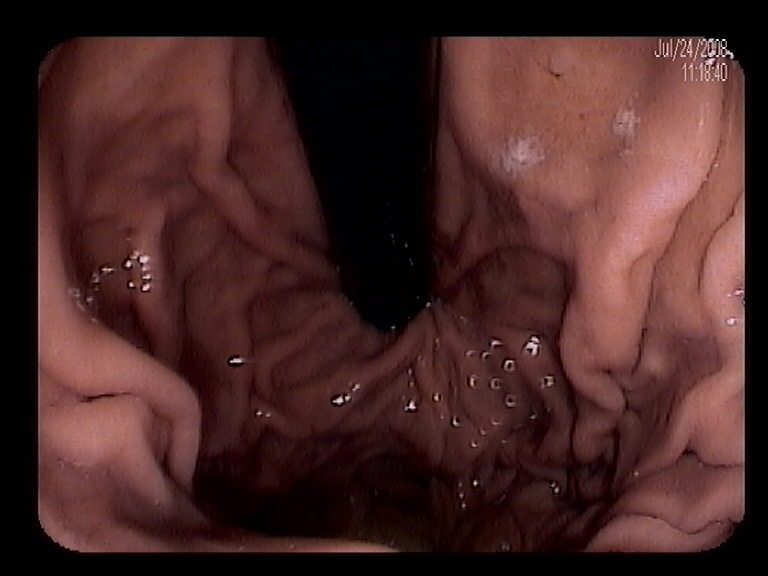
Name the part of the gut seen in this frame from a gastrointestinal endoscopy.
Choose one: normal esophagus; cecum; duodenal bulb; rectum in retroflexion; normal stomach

normal stomach